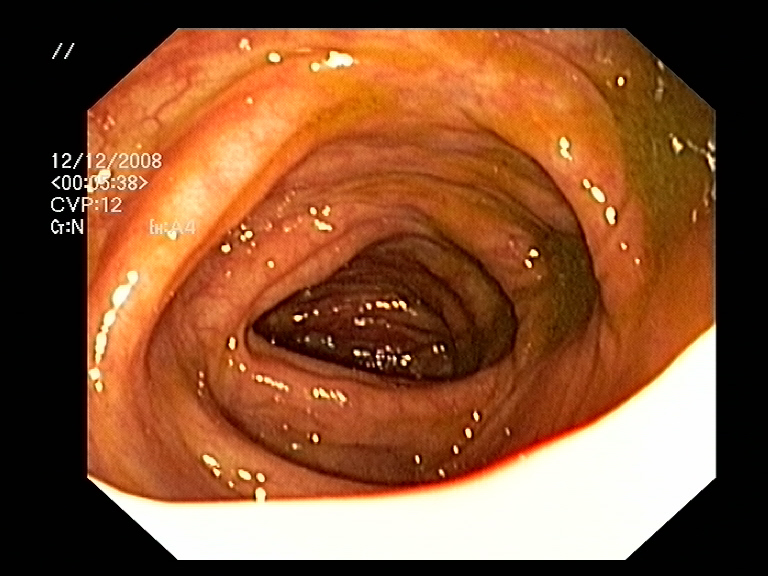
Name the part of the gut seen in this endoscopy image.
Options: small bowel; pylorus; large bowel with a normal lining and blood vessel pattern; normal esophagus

large bowel with a normal lining and blood vessel pattern